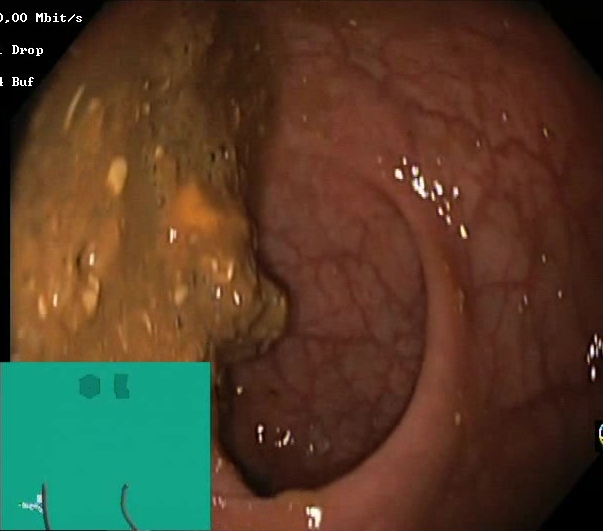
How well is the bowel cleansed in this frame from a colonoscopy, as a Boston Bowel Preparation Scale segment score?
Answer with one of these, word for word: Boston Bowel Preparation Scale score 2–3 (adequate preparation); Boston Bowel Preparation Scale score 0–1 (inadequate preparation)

Boston Bowel Preparation Scale score 0–1 (inadequate preparation)